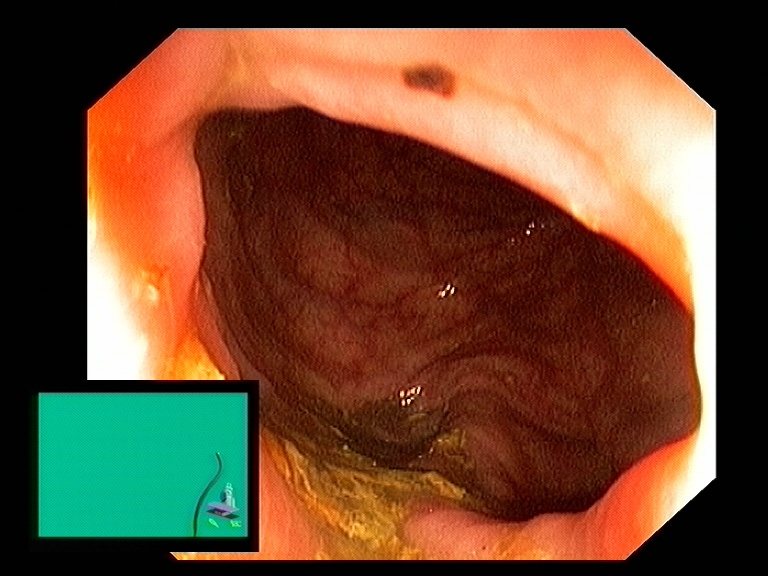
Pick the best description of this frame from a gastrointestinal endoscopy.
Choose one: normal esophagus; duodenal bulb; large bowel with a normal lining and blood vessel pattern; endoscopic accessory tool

large bowel with a normal lining and blood vessel pattern